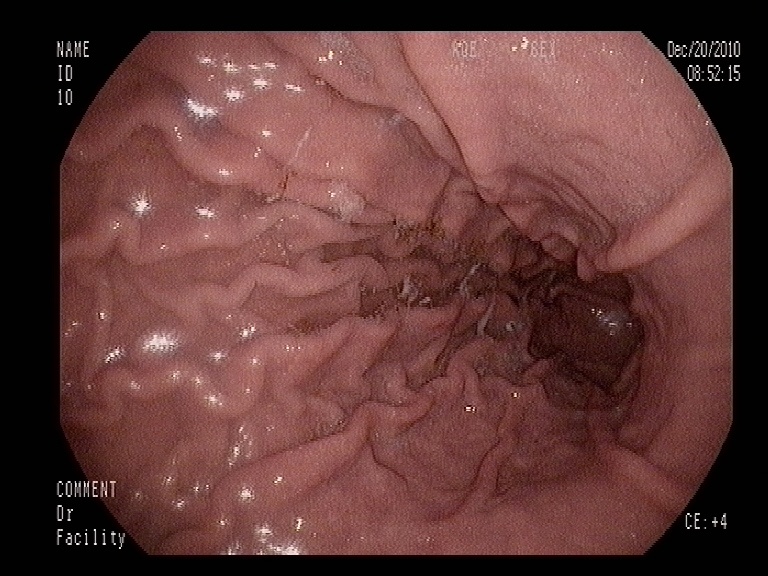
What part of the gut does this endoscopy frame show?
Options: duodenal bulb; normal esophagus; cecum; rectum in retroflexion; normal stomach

normal stomach